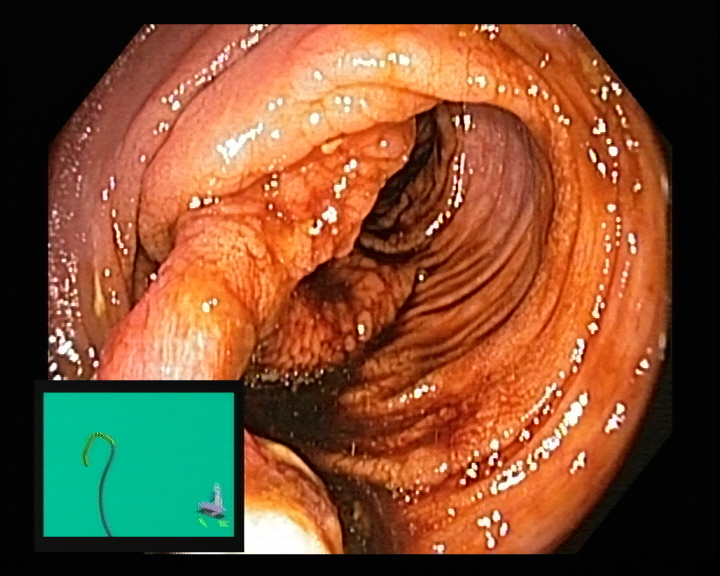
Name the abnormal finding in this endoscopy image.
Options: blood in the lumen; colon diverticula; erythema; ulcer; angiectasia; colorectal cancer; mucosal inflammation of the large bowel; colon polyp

colon polyp